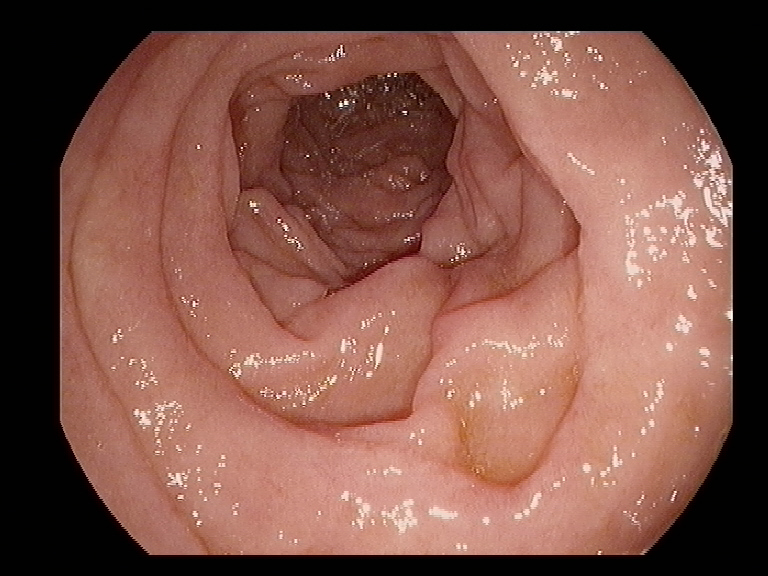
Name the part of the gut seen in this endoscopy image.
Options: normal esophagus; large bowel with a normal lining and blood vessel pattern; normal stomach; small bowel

small bowel